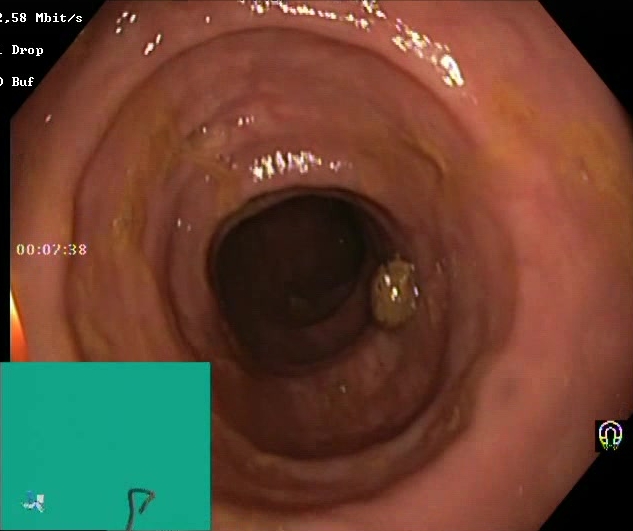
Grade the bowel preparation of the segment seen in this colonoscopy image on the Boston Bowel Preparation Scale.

Boston Bowel Preparation Scale score 2–3 (adequate preparation)